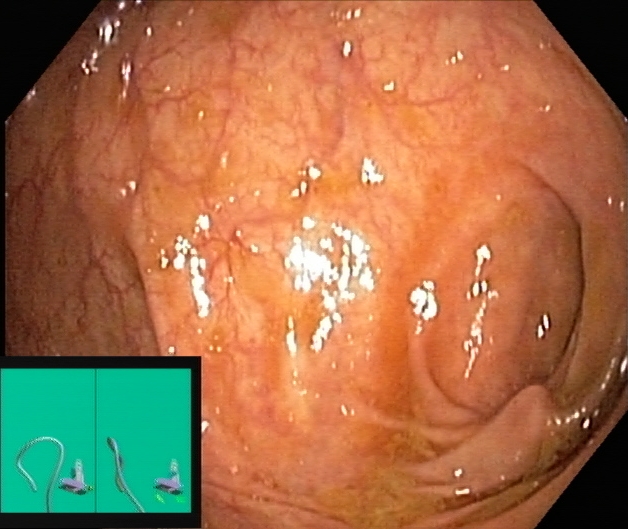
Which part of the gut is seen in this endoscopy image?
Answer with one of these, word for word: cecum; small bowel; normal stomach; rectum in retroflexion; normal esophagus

cecum